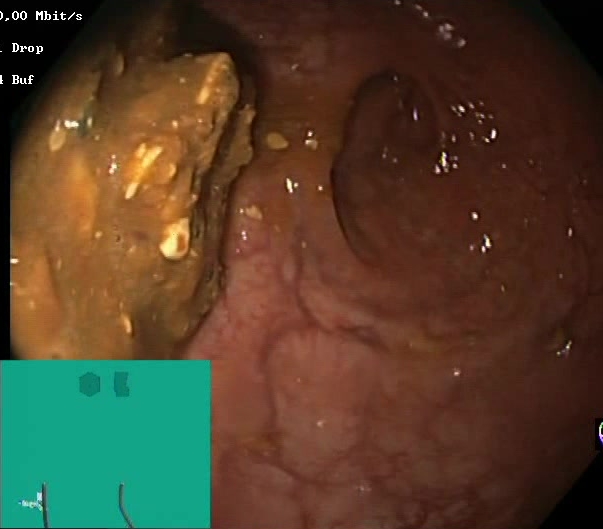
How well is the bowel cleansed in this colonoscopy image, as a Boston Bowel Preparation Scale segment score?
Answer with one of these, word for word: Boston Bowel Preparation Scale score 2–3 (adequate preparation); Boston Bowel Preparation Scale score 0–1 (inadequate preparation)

Boston Bowel Preparation Scale score 0–1 (inadequate preparation)